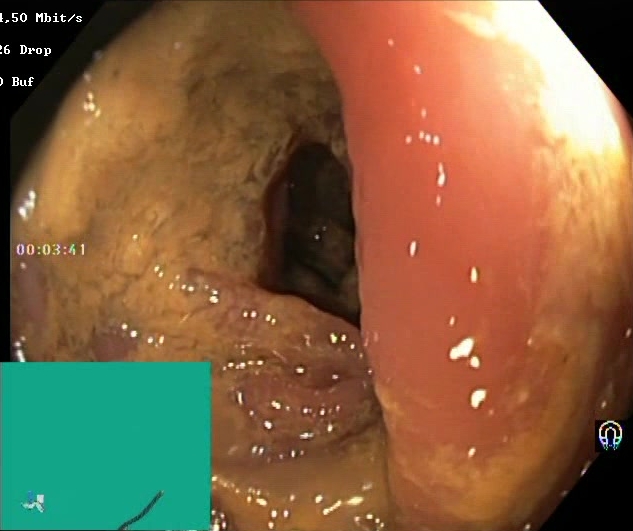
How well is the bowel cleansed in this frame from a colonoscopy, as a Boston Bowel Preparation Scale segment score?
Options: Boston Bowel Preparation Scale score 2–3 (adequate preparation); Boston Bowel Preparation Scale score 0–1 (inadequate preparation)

Boston Bowel Preparation Scale score 0–1 (inadequate preparation)